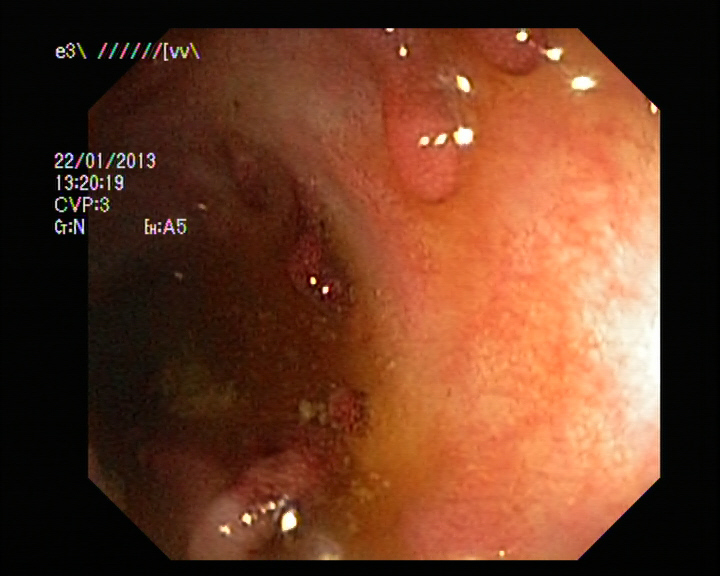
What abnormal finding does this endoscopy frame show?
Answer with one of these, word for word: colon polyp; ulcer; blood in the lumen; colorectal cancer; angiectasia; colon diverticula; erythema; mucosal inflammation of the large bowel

colon polyp